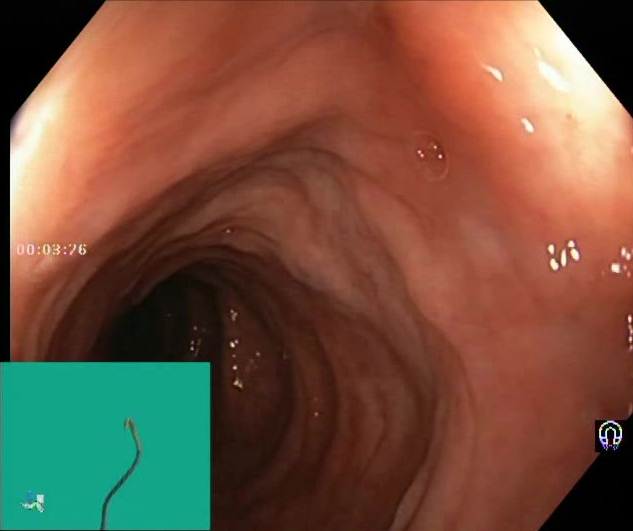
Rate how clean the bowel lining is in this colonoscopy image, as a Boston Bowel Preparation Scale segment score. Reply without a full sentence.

Boston Bowel Preparation Scale score 2–3 (adequate preparation)